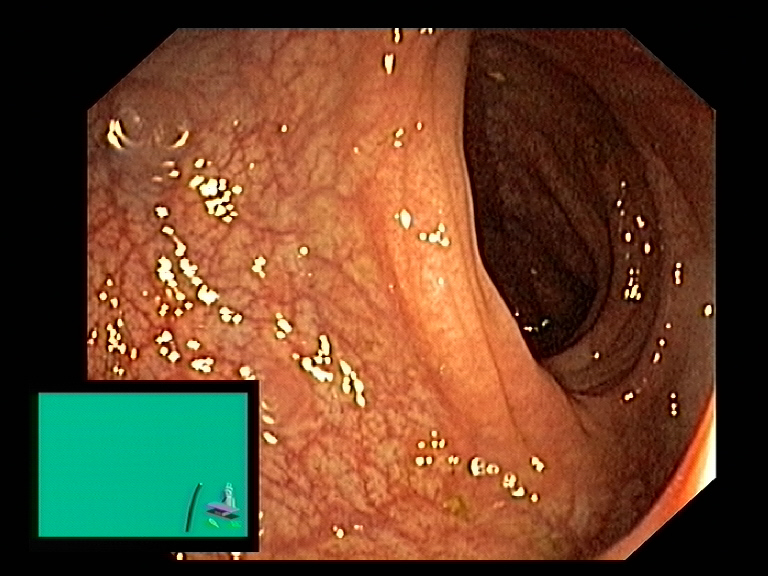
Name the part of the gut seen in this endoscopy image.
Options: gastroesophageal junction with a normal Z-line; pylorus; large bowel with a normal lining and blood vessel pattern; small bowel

large bowel with a normal lining and blood vessel pattern